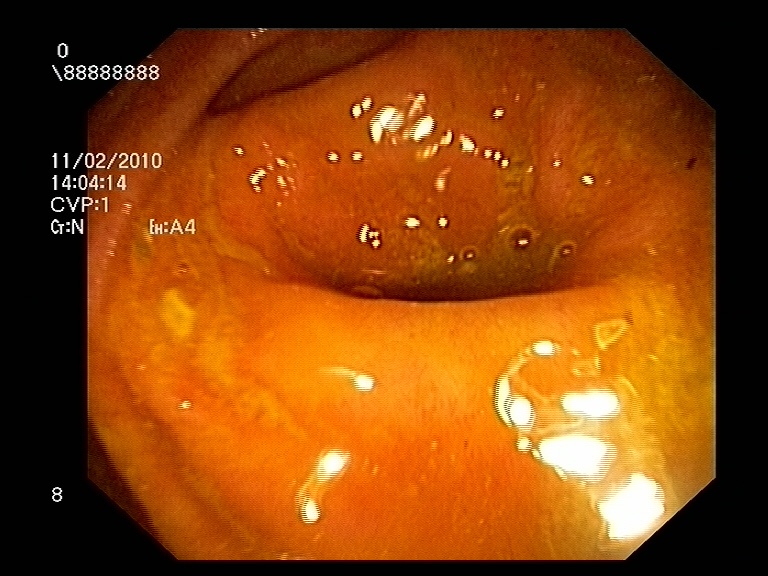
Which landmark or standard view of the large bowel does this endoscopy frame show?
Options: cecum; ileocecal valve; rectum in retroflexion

cecum